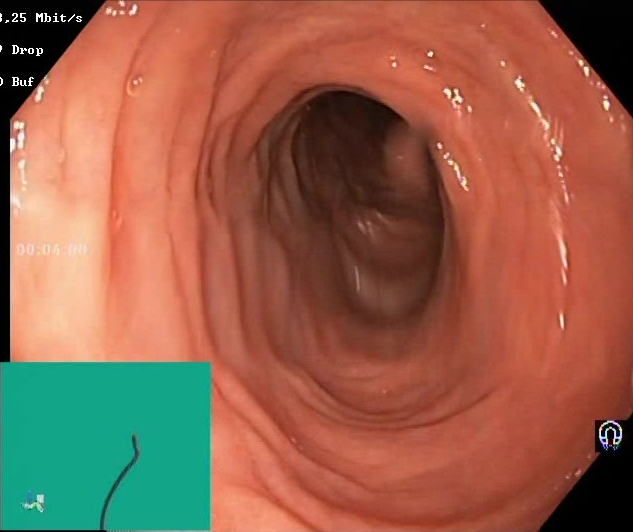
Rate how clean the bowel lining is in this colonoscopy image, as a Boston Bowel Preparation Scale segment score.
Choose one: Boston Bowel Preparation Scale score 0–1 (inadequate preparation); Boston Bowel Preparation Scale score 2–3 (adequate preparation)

Boston Bowel Preparation Scale score 2–3 (adequate preparation)